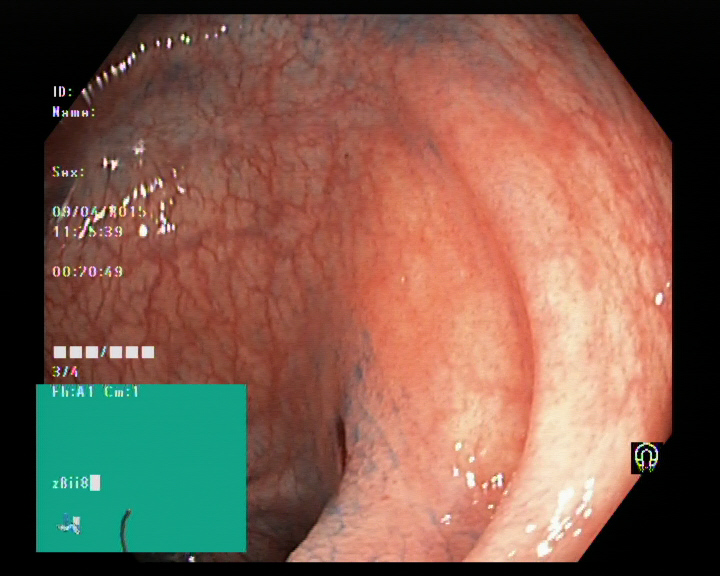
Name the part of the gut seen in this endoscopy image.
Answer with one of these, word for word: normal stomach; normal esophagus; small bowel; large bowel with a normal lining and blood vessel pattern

large bowel with a normal lining and blood vessel pattern